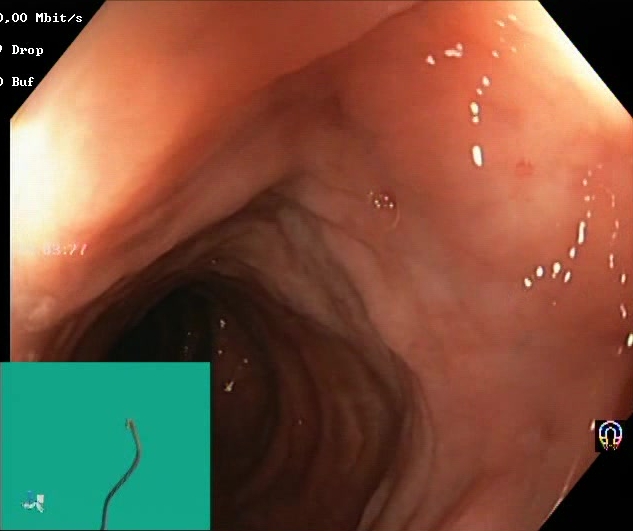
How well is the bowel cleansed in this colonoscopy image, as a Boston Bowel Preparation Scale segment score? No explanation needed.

Boston Bowel Preparation Scale score 2–3 (adequate preparation)